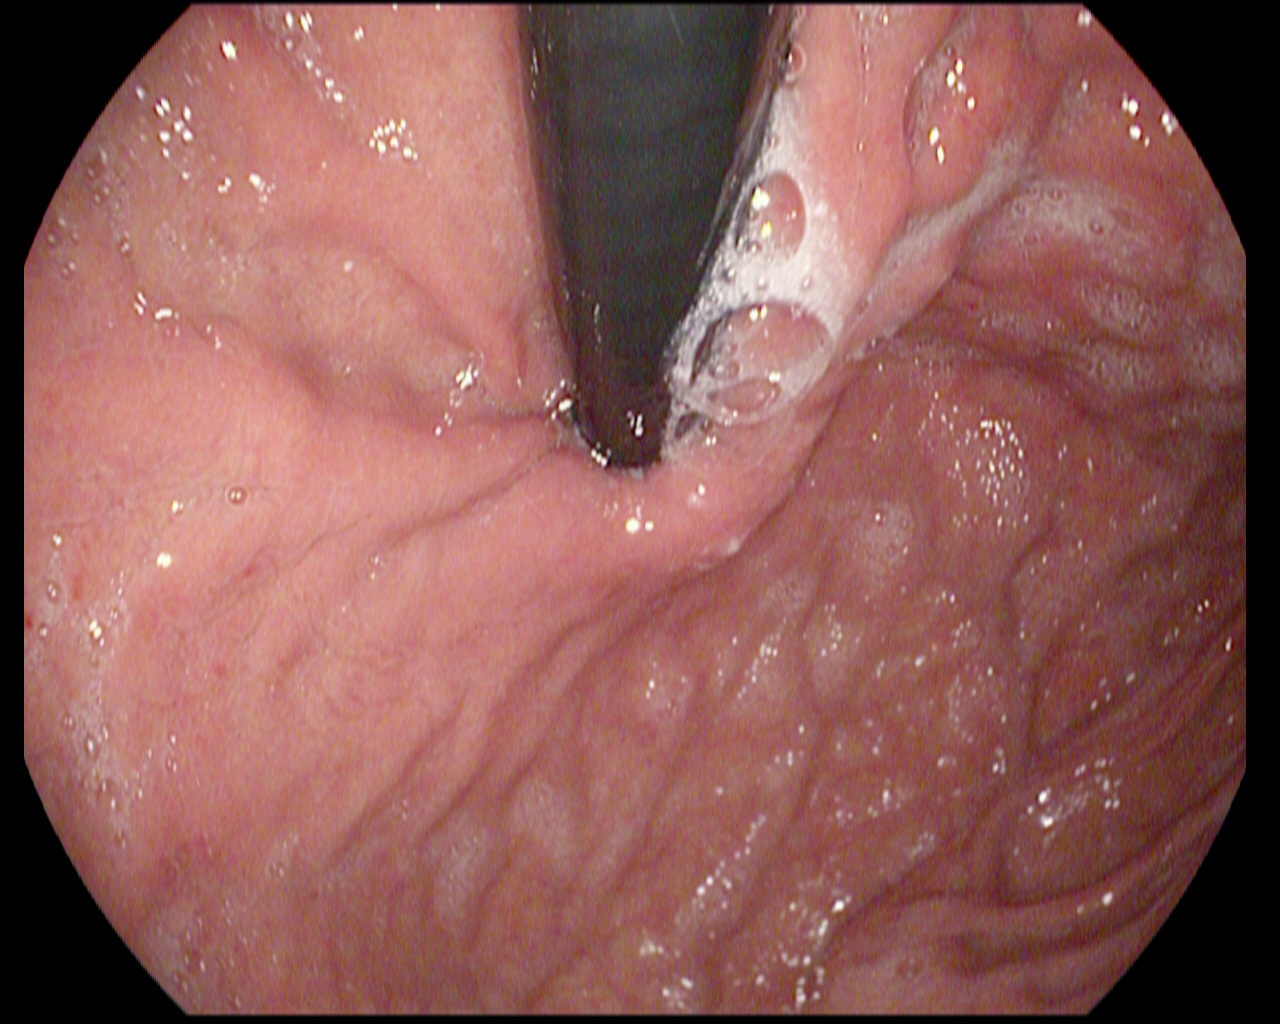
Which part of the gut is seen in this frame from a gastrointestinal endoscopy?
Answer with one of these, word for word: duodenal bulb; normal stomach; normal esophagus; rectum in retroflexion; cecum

normal stomach